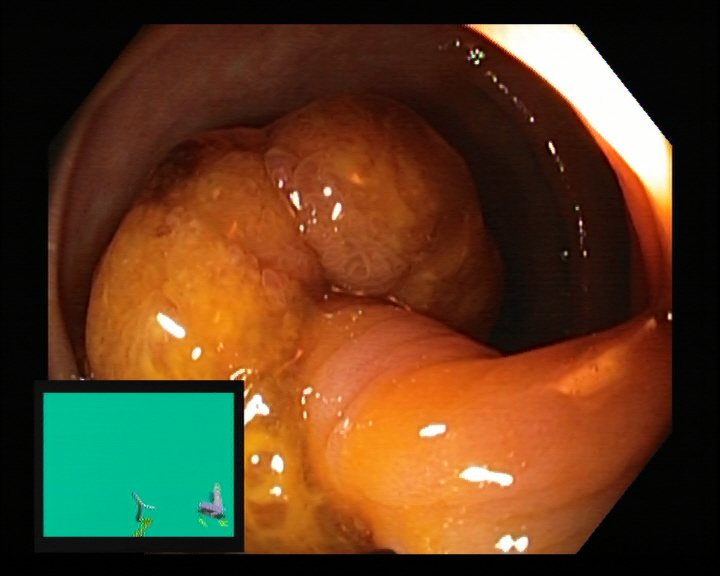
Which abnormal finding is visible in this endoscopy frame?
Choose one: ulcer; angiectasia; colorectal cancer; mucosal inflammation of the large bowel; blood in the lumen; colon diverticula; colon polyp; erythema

colon polyp